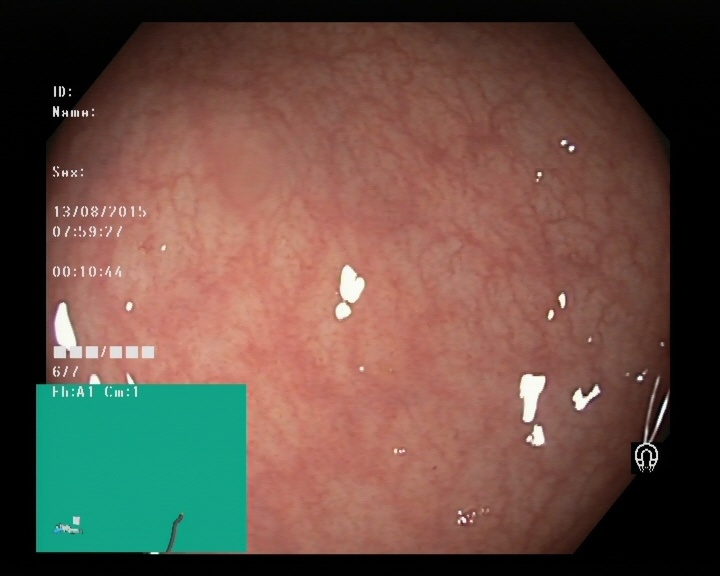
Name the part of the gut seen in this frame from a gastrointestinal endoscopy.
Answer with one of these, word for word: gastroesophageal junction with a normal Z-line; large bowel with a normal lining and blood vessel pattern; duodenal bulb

large bowel with a normal lining and blood vessel pattern